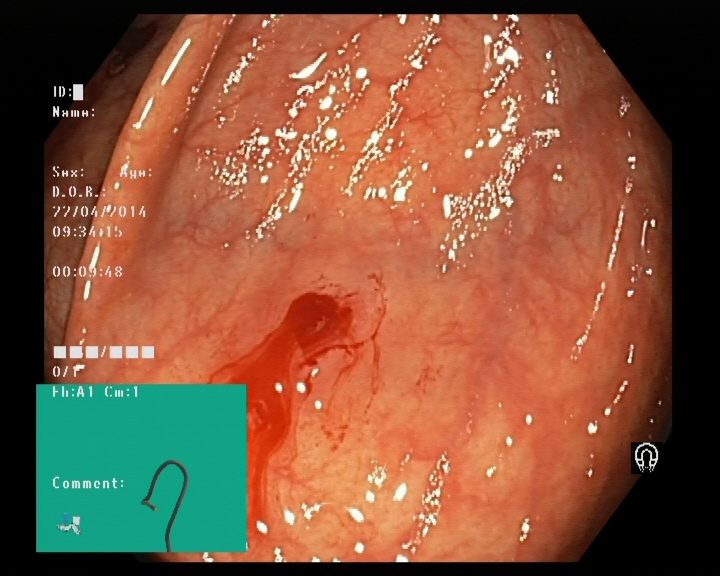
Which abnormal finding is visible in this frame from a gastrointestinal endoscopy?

blood in the lumen